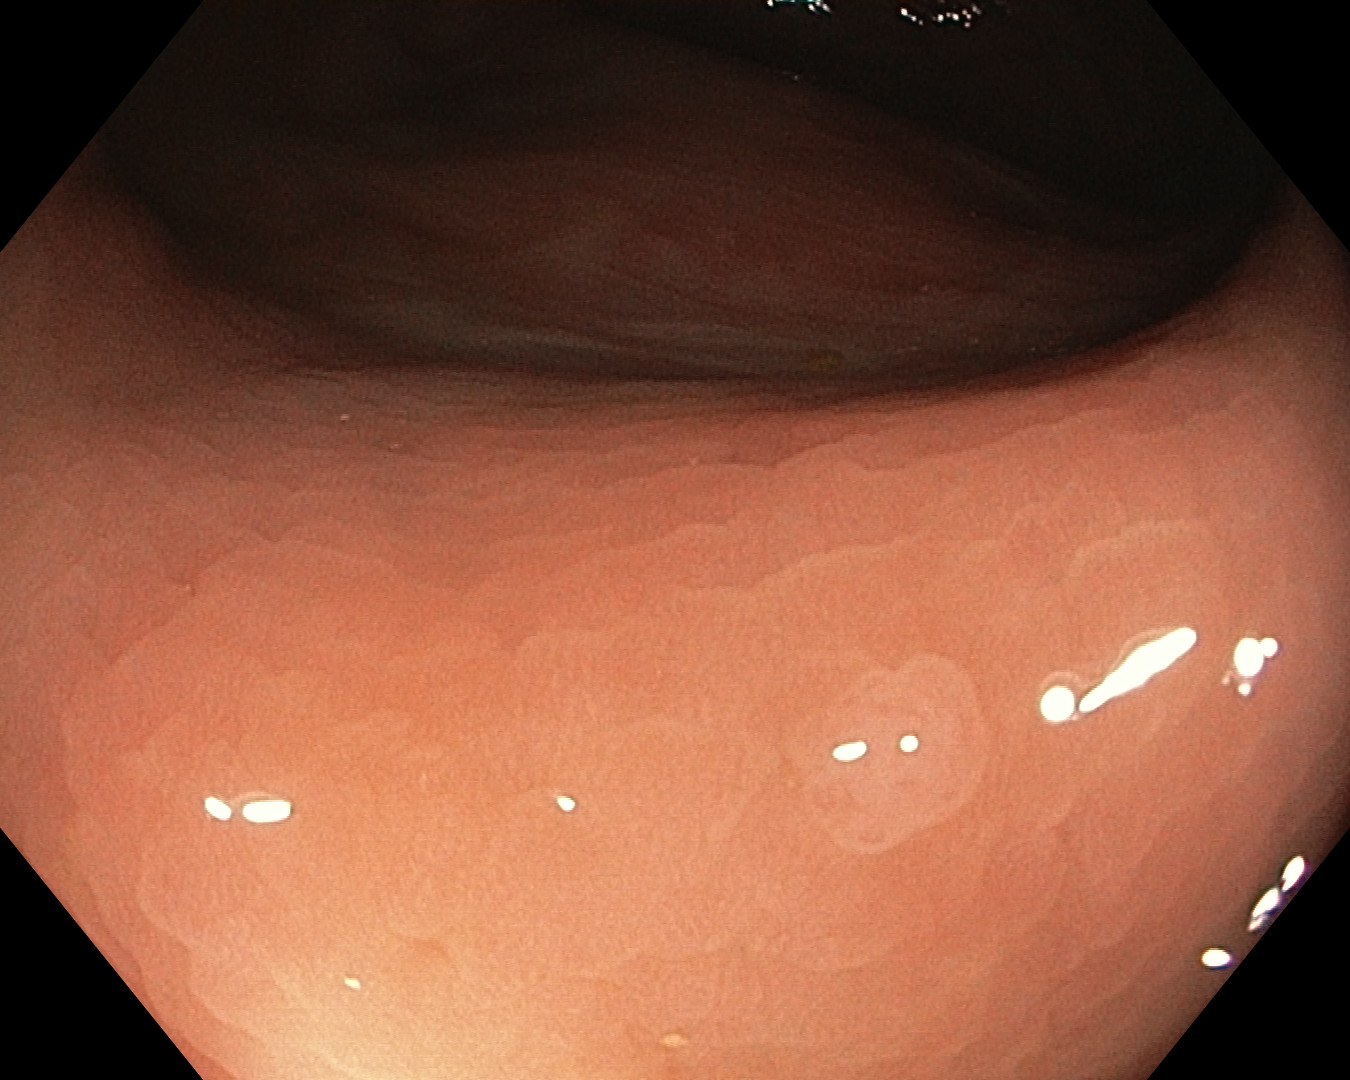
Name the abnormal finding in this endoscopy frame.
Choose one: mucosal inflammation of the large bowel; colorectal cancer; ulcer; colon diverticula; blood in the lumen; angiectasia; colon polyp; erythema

colon polyp